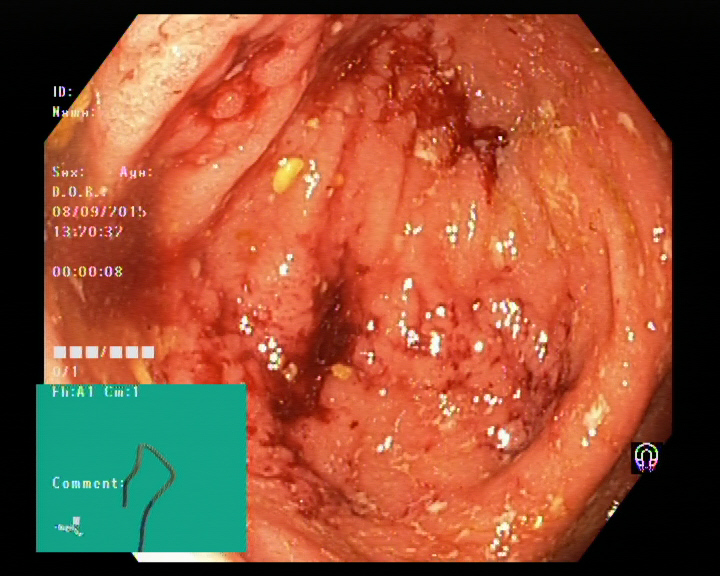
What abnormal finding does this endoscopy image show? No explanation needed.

blood in the lumen